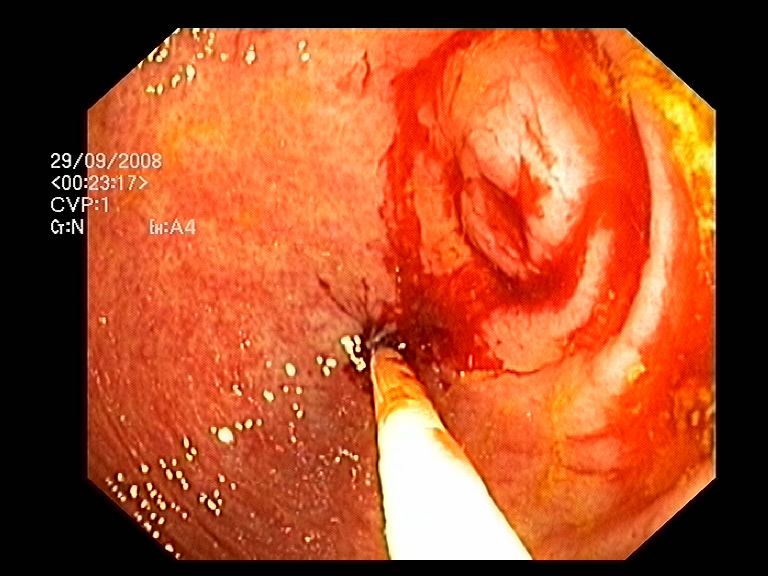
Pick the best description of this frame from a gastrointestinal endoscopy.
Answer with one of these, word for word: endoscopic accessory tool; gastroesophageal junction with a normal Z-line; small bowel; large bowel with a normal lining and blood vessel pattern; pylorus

endoscopic accessory tool